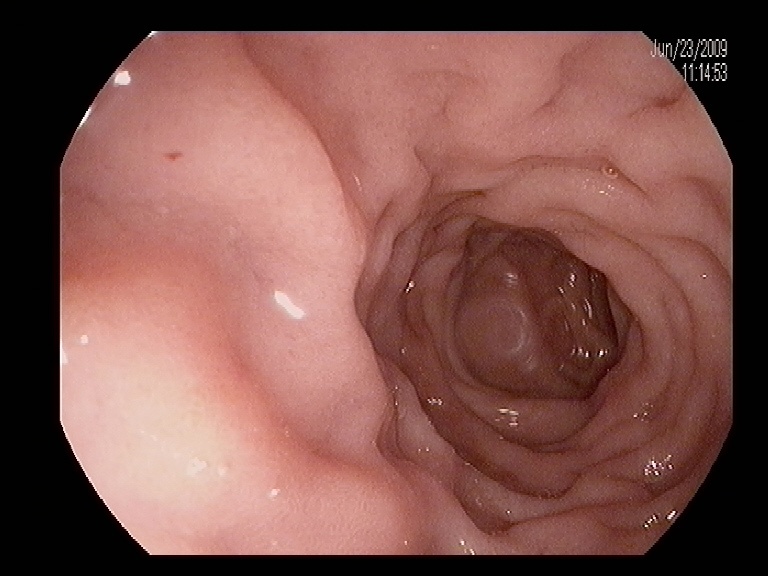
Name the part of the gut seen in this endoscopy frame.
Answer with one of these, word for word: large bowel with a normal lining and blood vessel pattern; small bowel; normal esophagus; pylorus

small bowel